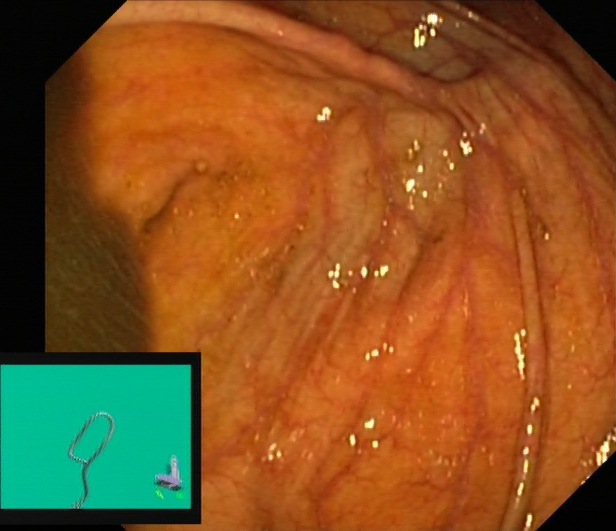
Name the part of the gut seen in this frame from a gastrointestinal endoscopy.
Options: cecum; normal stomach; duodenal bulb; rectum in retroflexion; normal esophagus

cecum